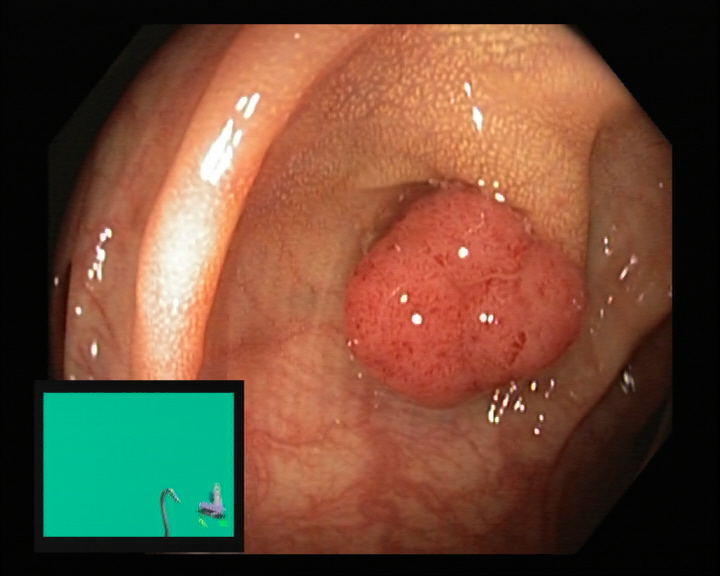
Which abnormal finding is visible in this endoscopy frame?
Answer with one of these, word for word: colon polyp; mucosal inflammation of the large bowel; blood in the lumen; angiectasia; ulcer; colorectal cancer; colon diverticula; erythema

colon polyp